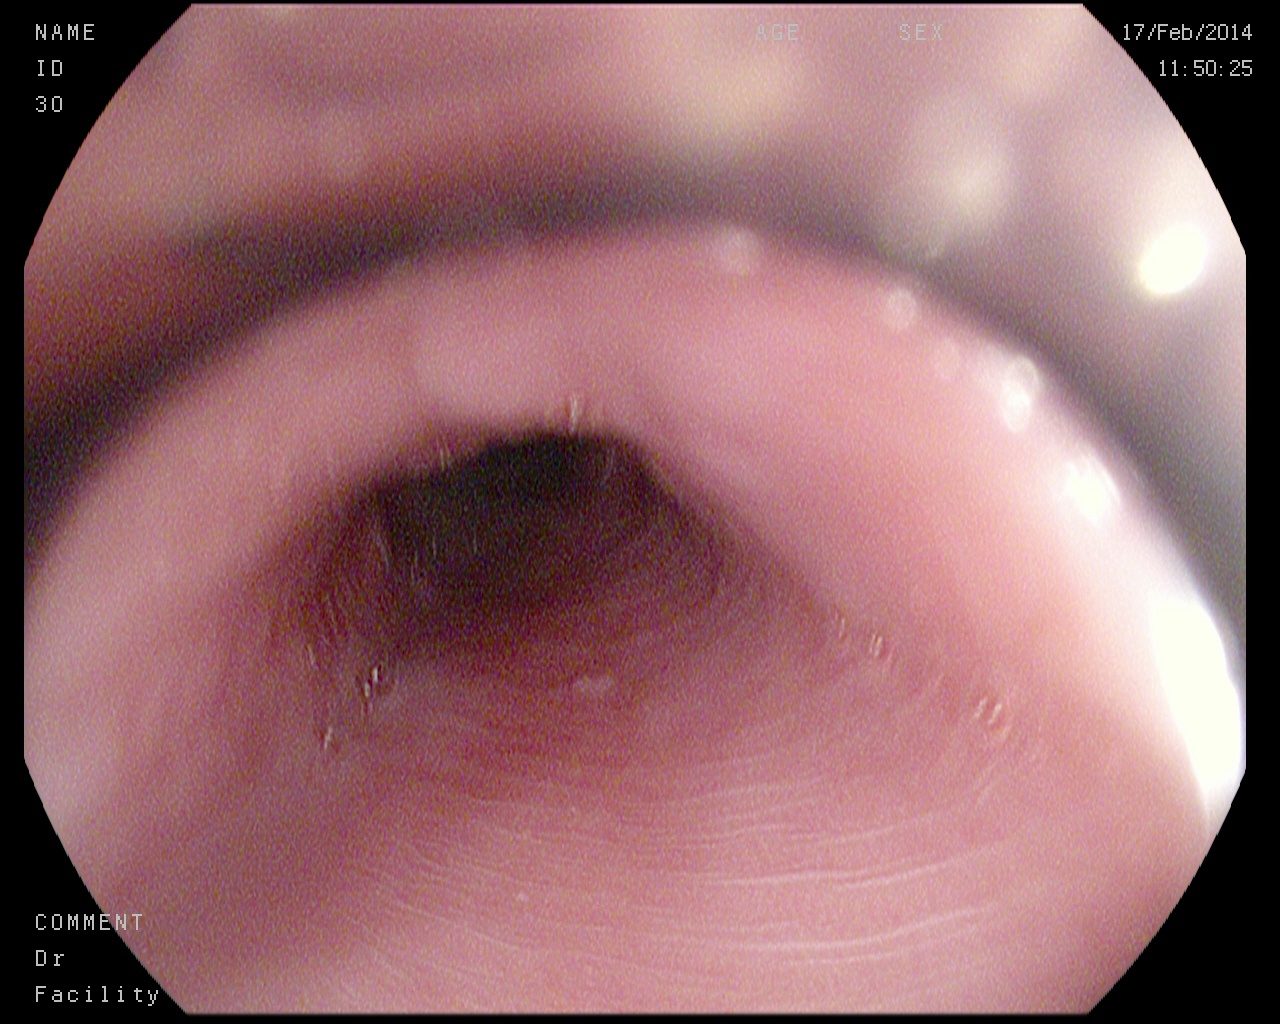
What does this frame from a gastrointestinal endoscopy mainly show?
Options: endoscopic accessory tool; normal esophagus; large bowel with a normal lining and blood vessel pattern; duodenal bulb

normal esophagus